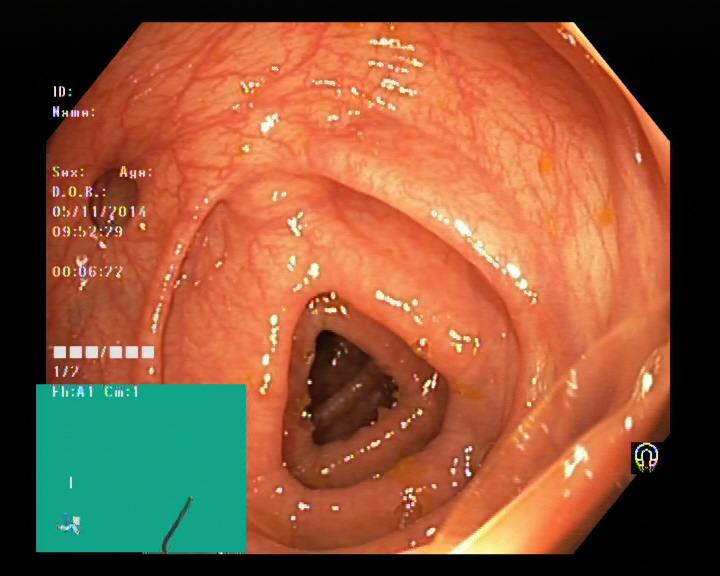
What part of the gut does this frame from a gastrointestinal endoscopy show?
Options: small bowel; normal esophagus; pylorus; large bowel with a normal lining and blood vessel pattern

large bowel with a normal lining and blood vessel pattern